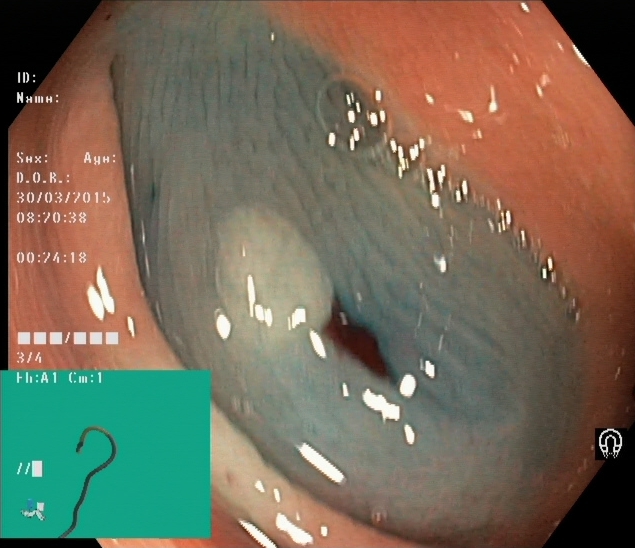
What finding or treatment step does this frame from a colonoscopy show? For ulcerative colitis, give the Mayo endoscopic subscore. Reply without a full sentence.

dyed and lifted polyp (pre-resection)